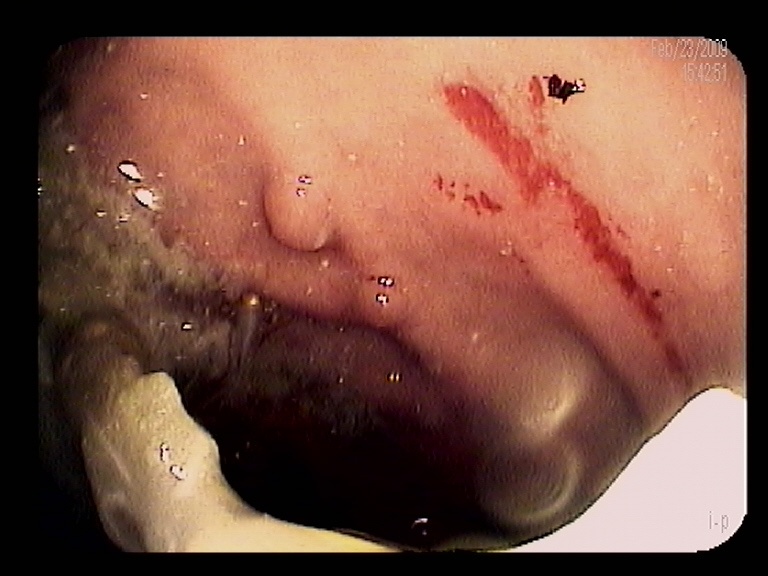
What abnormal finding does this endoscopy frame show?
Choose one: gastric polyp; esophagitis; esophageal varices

gastric polyp